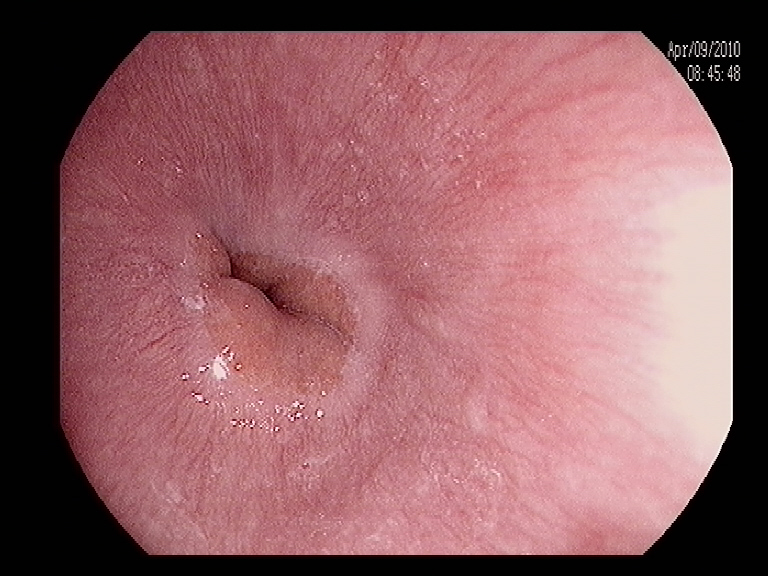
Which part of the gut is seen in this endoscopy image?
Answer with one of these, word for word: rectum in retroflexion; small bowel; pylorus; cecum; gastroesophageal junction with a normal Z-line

gastroesophageal junction with a normal Z-line